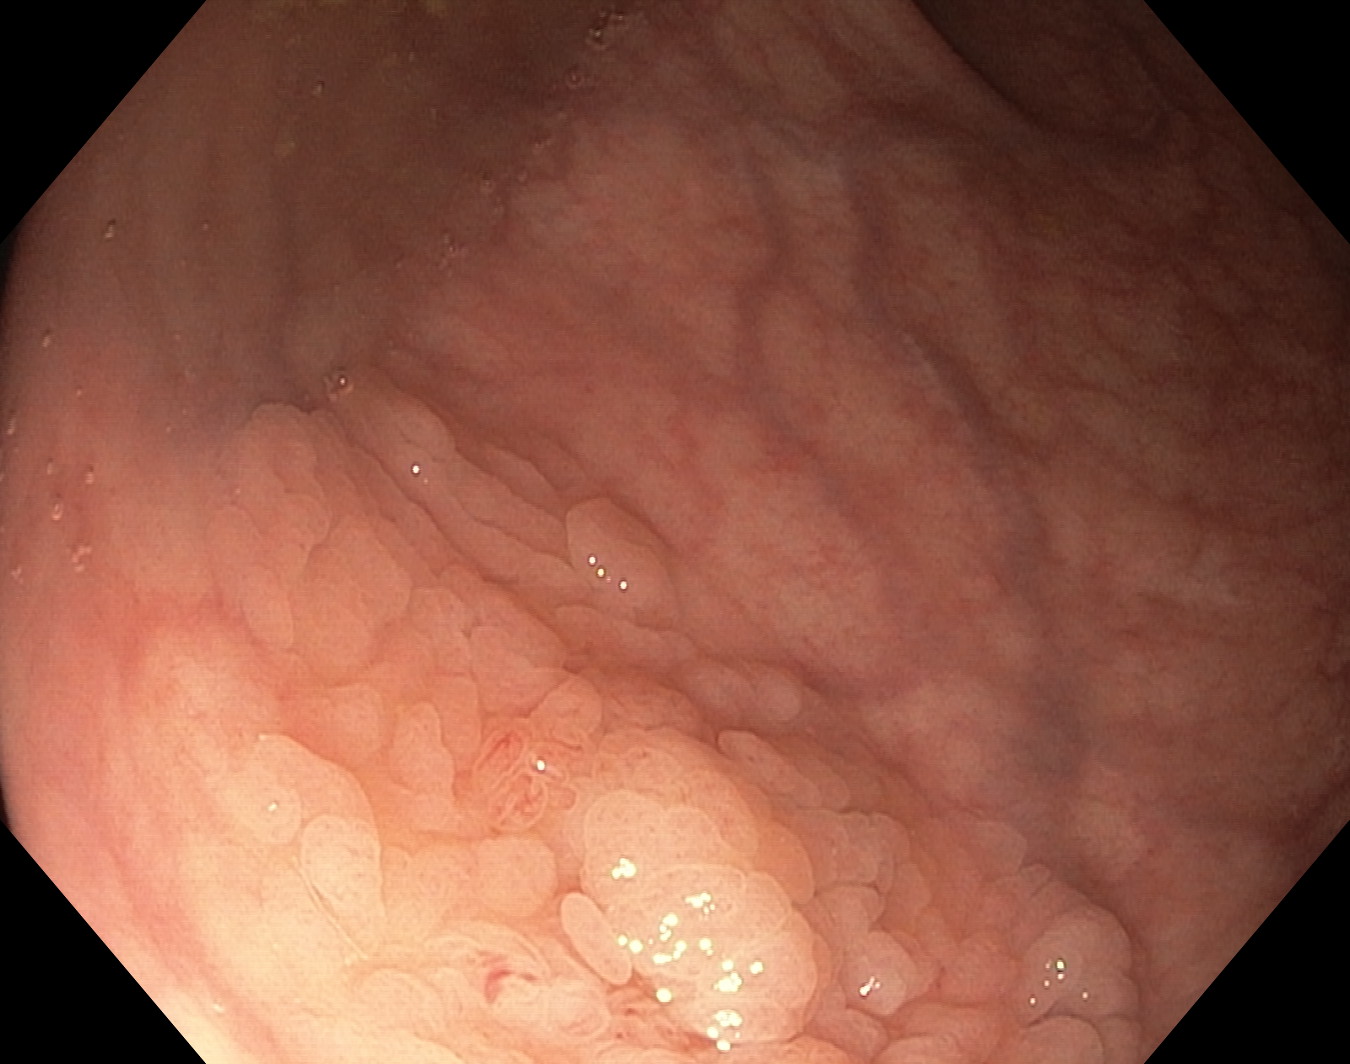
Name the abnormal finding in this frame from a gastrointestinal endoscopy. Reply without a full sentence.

colon polyp